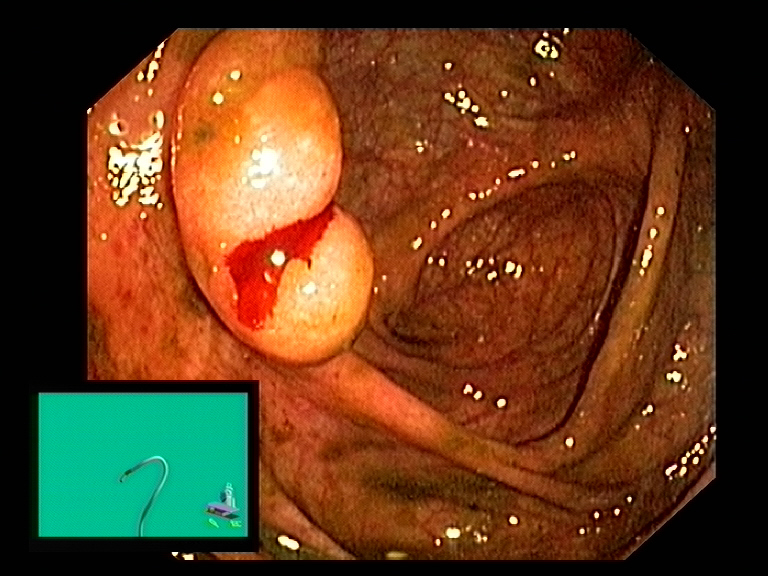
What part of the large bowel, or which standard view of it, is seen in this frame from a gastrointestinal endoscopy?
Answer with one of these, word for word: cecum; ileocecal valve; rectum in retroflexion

ileocecal valve